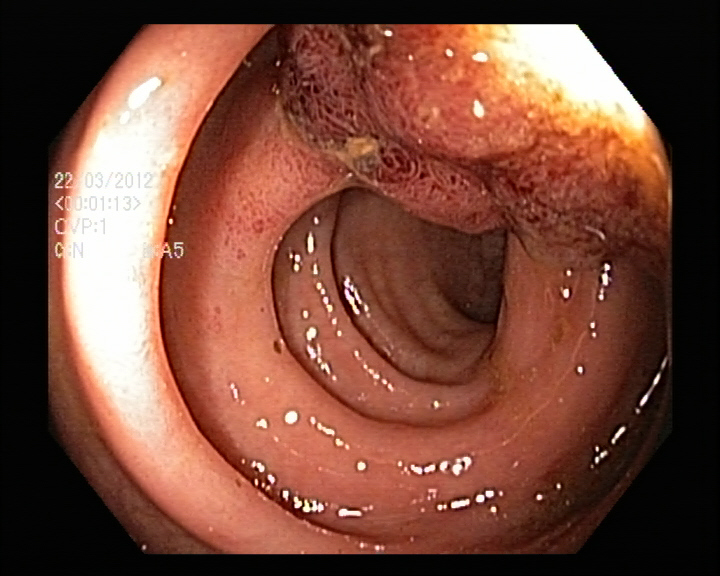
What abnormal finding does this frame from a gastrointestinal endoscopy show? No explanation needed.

colon polyp